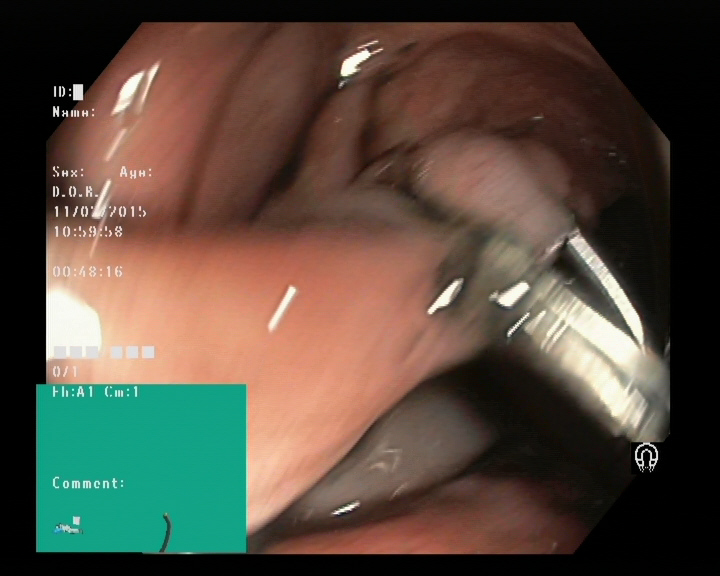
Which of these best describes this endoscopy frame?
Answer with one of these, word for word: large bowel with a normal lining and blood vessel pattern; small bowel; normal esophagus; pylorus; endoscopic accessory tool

endoscopic accessory tool